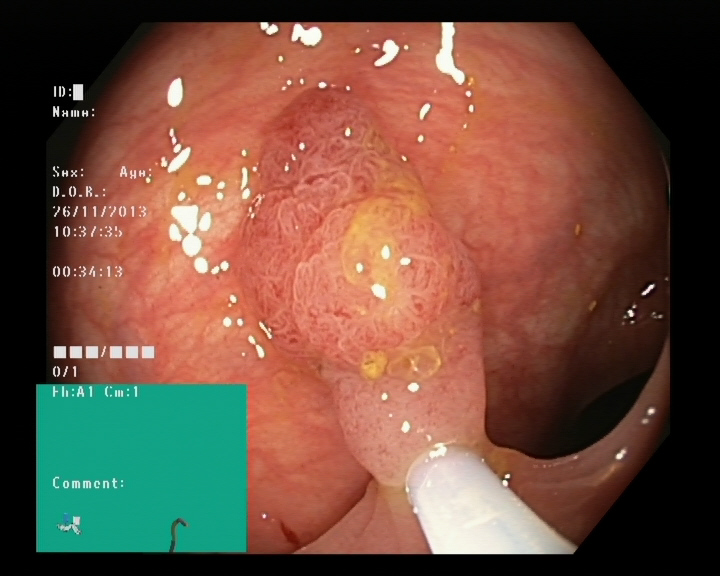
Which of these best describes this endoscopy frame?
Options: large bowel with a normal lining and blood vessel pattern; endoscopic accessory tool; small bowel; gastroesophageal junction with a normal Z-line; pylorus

endoscopic accessory tool